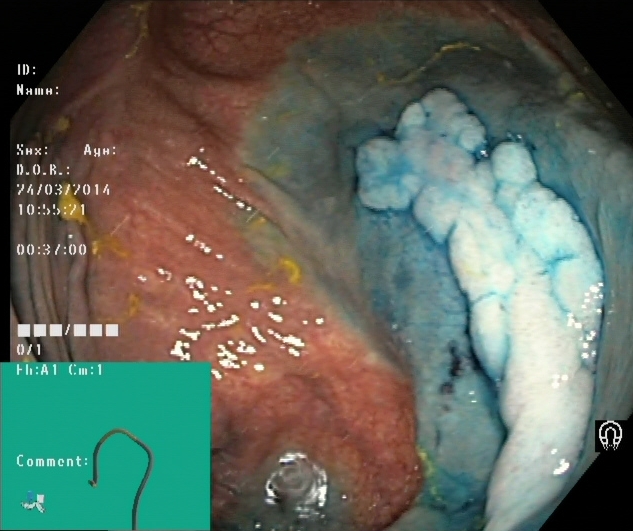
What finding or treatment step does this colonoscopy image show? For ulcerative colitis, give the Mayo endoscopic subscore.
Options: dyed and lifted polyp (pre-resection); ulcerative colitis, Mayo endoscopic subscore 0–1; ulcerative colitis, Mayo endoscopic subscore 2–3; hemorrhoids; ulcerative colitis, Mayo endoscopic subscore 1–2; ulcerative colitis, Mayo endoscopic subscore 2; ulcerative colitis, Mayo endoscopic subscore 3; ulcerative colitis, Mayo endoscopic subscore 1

dyed and lifted polyp (pre-resection)